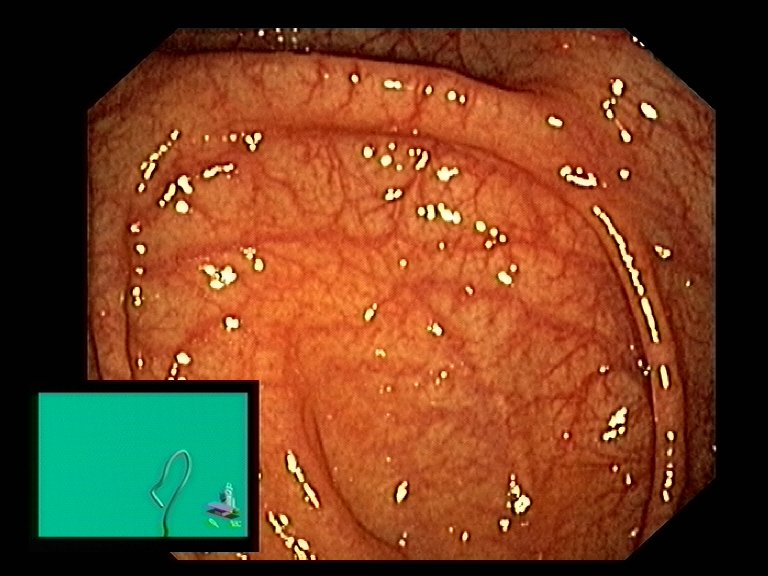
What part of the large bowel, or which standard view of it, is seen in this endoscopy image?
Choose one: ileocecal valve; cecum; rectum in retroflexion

cecum